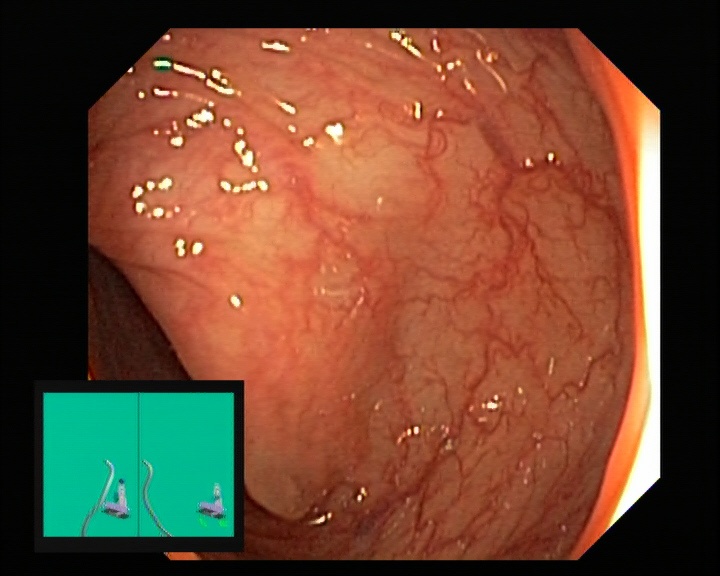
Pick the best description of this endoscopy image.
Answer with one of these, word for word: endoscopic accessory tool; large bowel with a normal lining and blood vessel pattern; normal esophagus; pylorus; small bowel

large bowel with a normal lining and blood vessel pattern